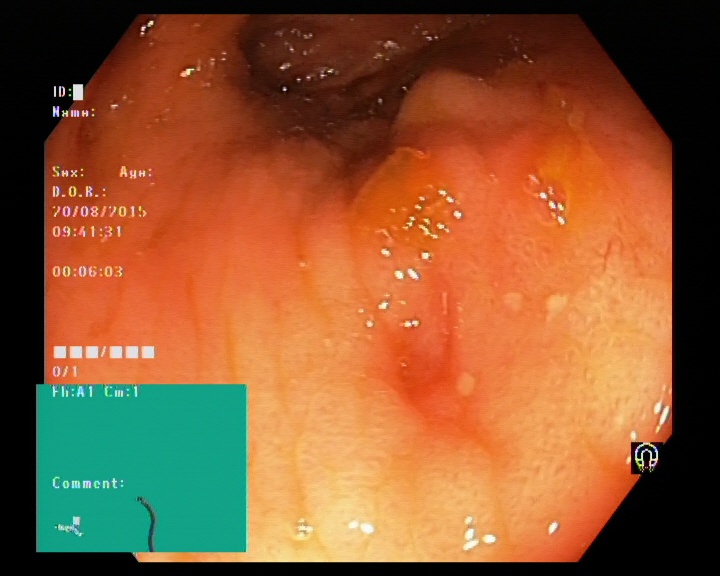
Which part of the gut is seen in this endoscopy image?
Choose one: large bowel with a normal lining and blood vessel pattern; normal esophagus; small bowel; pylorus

large bowel with a normal lining and blood vessel pattern